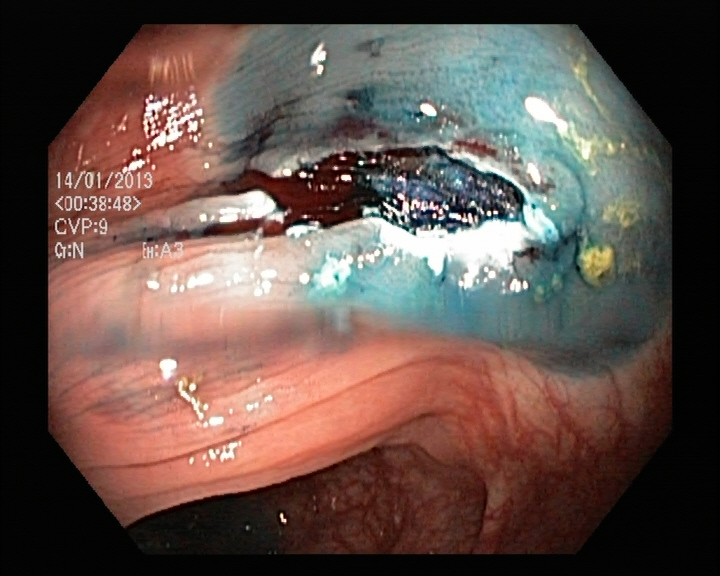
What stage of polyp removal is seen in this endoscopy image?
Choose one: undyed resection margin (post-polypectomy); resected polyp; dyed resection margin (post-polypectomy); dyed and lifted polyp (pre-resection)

dyed resection margin (post-polypectomy)